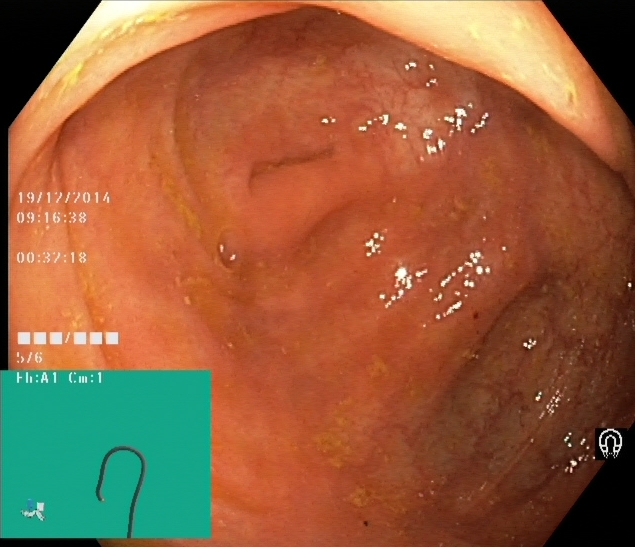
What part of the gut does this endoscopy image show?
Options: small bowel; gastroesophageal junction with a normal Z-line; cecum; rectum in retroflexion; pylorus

cecum